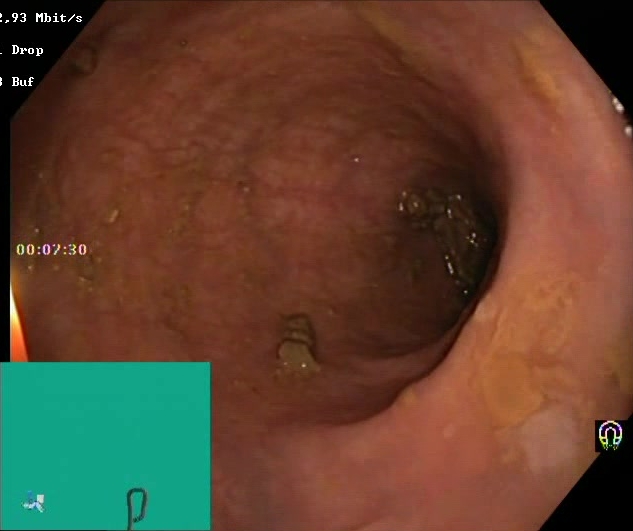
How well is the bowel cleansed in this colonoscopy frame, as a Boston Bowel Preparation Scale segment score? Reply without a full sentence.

Boston Bowel Preparation Scale score 2–3 (adequate preparation)